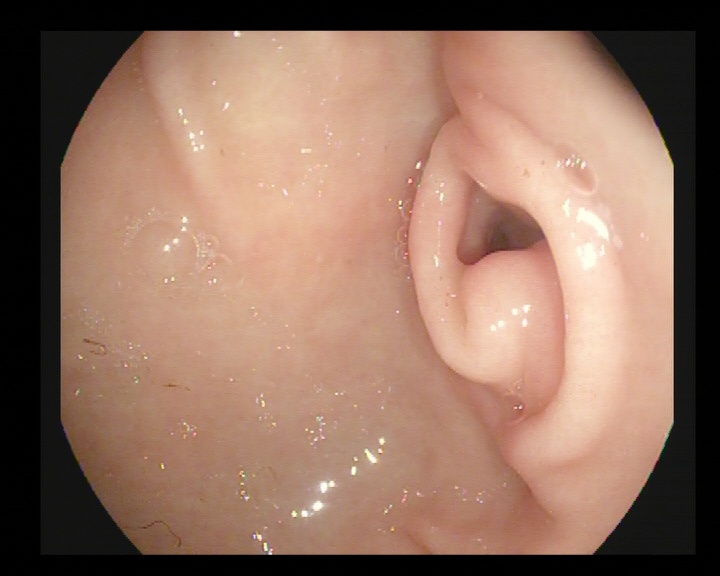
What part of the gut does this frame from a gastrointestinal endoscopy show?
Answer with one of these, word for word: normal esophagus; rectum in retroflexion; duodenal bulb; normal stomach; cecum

normal stomach